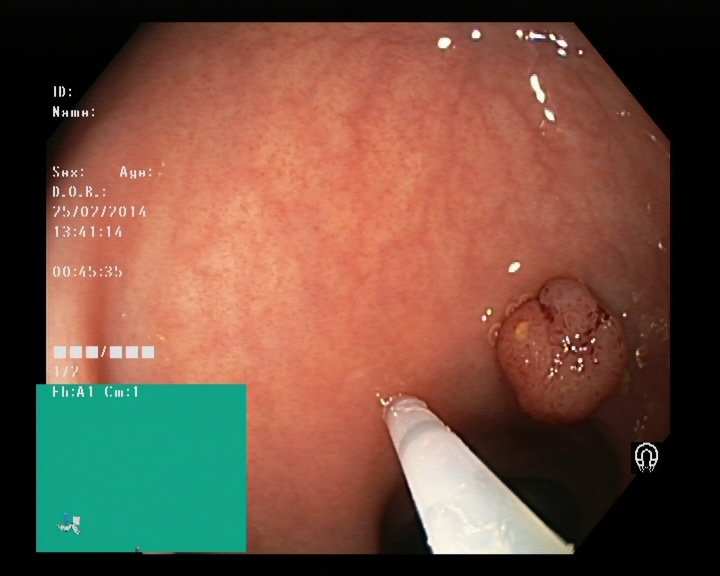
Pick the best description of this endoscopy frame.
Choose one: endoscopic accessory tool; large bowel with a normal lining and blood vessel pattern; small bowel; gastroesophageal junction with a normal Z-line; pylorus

endoscopic accessory tool